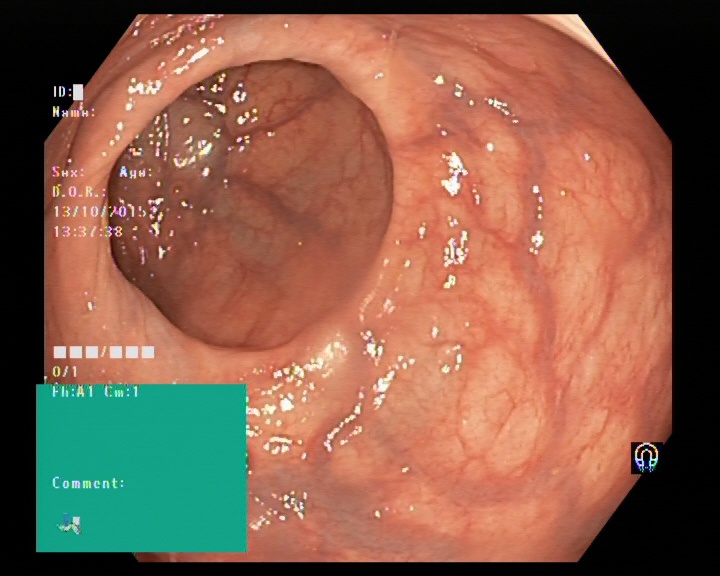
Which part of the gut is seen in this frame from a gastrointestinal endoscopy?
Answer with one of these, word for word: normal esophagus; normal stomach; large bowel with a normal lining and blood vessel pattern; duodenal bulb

large bowel with a normal lining and blood vessel pattern